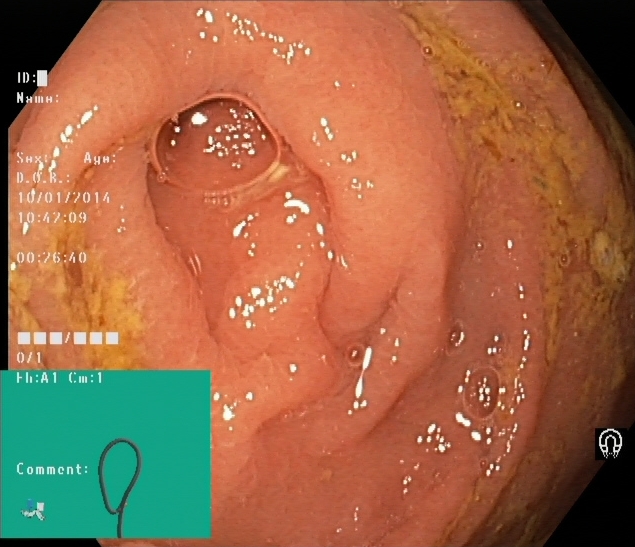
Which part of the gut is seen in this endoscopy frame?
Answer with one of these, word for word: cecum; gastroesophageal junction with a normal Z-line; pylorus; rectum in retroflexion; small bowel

cecum